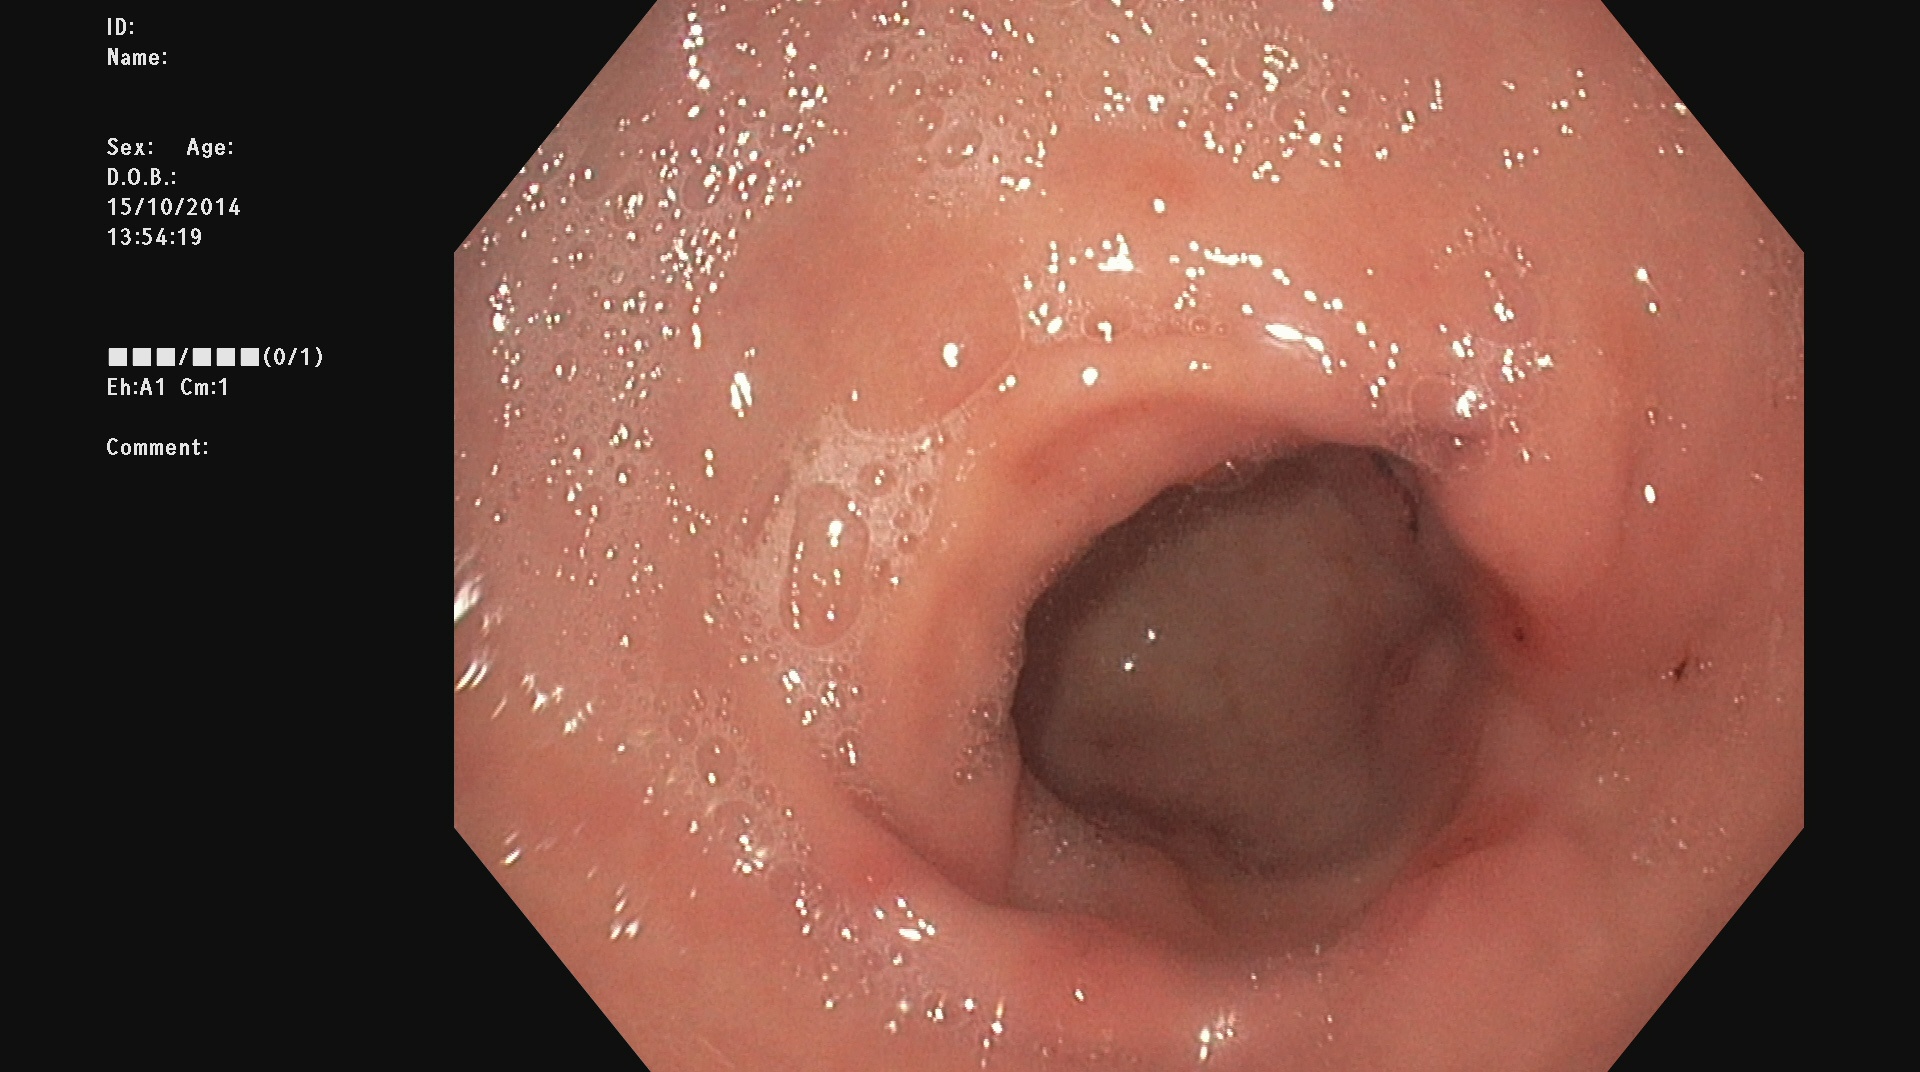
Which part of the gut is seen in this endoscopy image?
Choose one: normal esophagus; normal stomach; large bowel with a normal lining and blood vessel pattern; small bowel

normal stomach